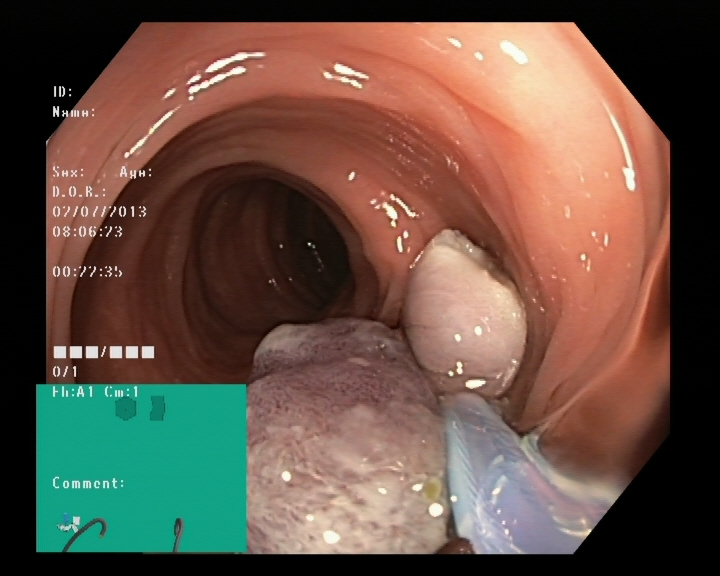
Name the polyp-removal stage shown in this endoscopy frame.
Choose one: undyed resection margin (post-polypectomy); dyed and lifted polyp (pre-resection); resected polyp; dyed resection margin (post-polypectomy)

resected polyp